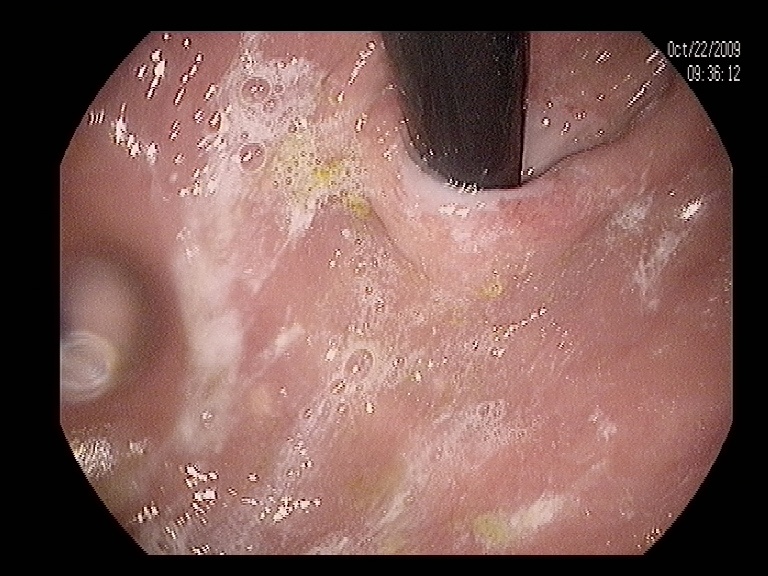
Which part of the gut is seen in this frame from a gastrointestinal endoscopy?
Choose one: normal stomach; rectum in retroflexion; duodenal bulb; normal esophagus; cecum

normal stomach